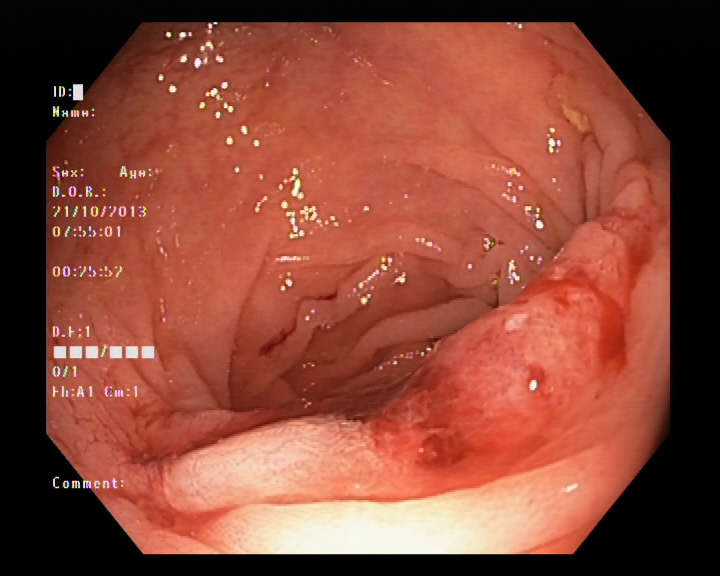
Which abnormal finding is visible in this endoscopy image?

colon polyp